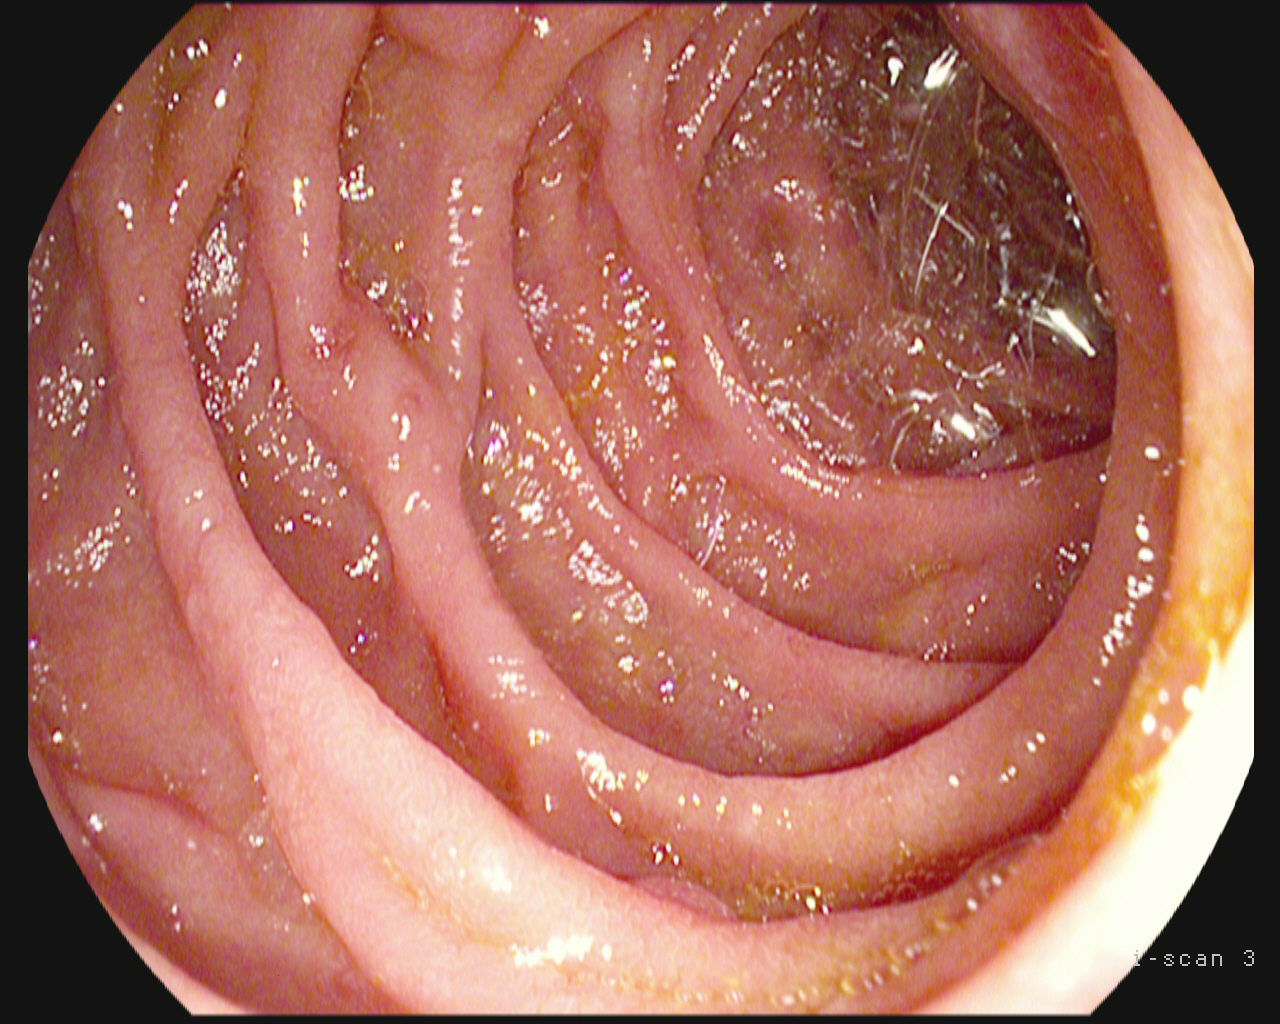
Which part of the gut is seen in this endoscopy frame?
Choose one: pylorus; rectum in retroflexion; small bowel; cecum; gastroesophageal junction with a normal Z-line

small bowel